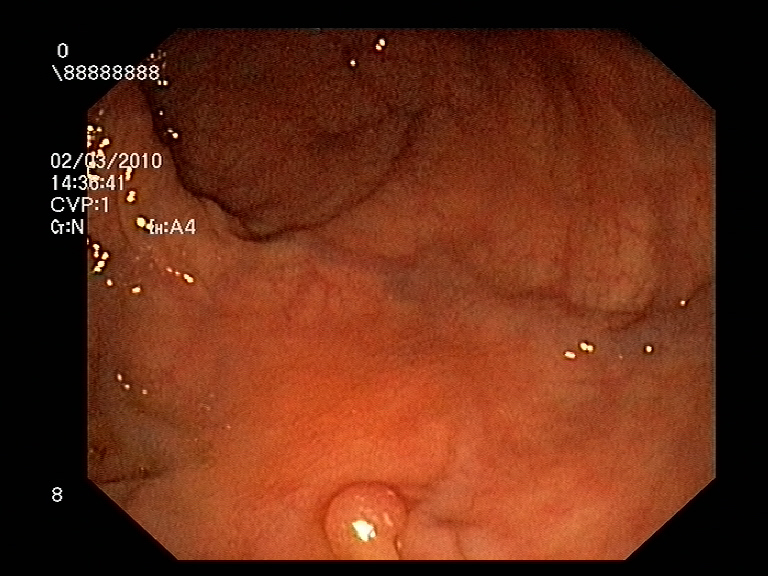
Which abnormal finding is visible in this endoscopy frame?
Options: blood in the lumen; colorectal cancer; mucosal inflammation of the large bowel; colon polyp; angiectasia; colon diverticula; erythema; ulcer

colon polyp